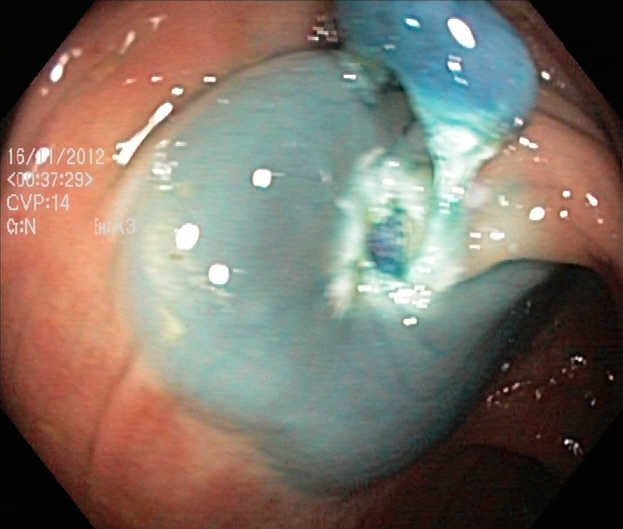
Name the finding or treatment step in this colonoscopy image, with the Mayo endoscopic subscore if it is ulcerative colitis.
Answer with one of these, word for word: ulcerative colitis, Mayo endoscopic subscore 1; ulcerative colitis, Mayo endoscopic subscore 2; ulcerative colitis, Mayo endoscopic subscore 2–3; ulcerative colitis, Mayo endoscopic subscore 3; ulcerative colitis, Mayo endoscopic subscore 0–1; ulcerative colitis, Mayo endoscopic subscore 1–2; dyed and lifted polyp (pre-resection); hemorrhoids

dyed and lifted polyp (pre-resection)